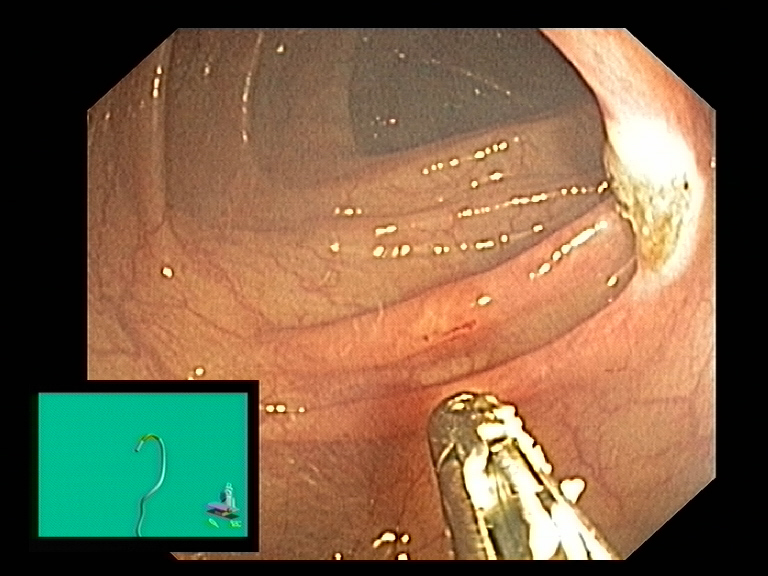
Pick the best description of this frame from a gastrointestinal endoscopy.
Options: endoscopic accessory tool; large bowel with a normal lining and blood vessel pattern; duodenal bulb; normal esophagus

endoscopic accessory tool